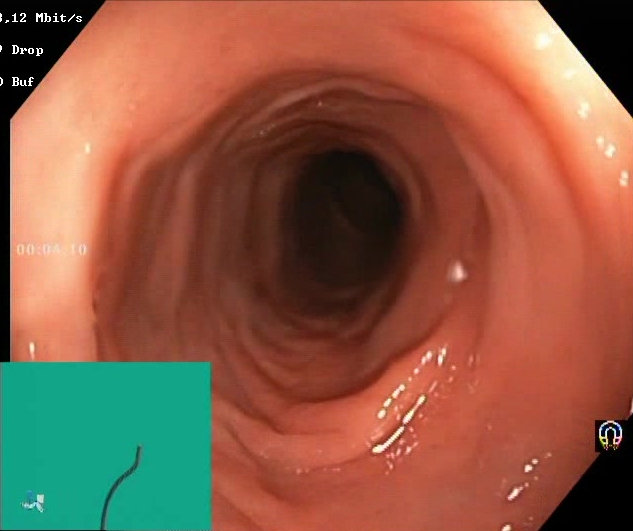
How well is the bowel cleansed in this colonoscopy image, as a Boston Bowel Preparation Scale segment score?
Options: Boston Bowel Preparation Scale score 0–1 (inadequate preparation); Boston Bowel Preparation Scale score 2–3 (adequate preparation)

Boston Bowel Preparation Scale score 2–3 (adequate preparation)